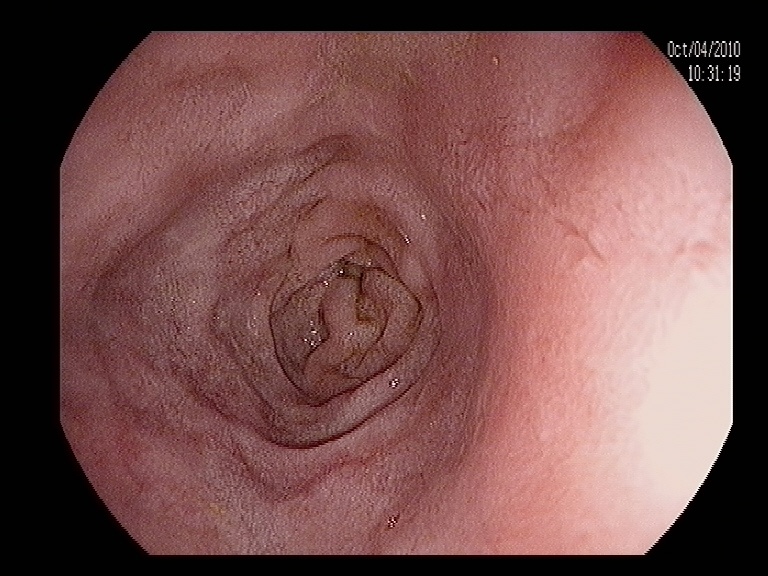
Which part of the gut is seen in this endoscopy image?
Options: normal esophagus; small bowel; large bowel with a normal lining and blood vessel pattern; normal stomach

small bowel